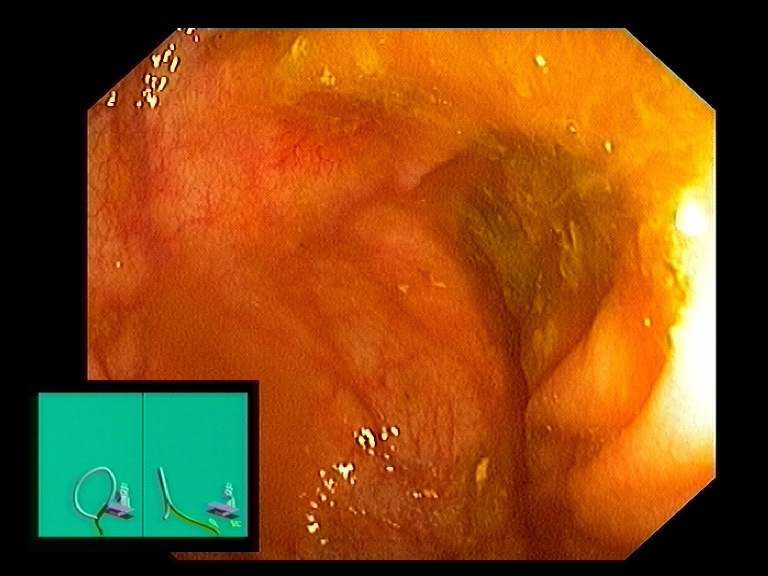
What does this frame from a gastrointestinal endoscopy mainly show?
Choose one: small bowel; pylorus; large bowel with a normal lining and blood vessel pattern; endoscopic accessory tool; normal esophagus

large bowel with a normal lining and blood vessel pattern